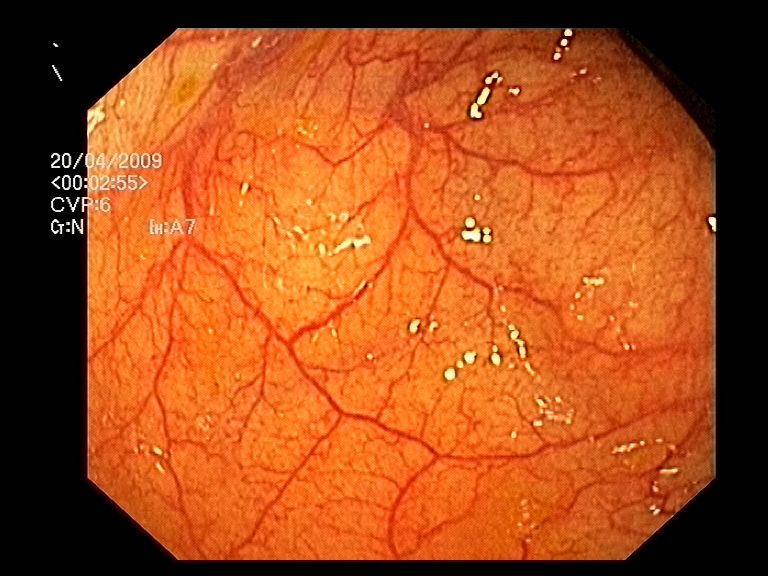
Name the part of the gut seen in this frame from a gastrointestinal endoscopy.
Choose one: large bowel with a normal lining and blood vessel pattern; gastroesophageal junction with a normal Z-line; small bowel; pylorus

large bowel with a normal lining and blood vessel pattern